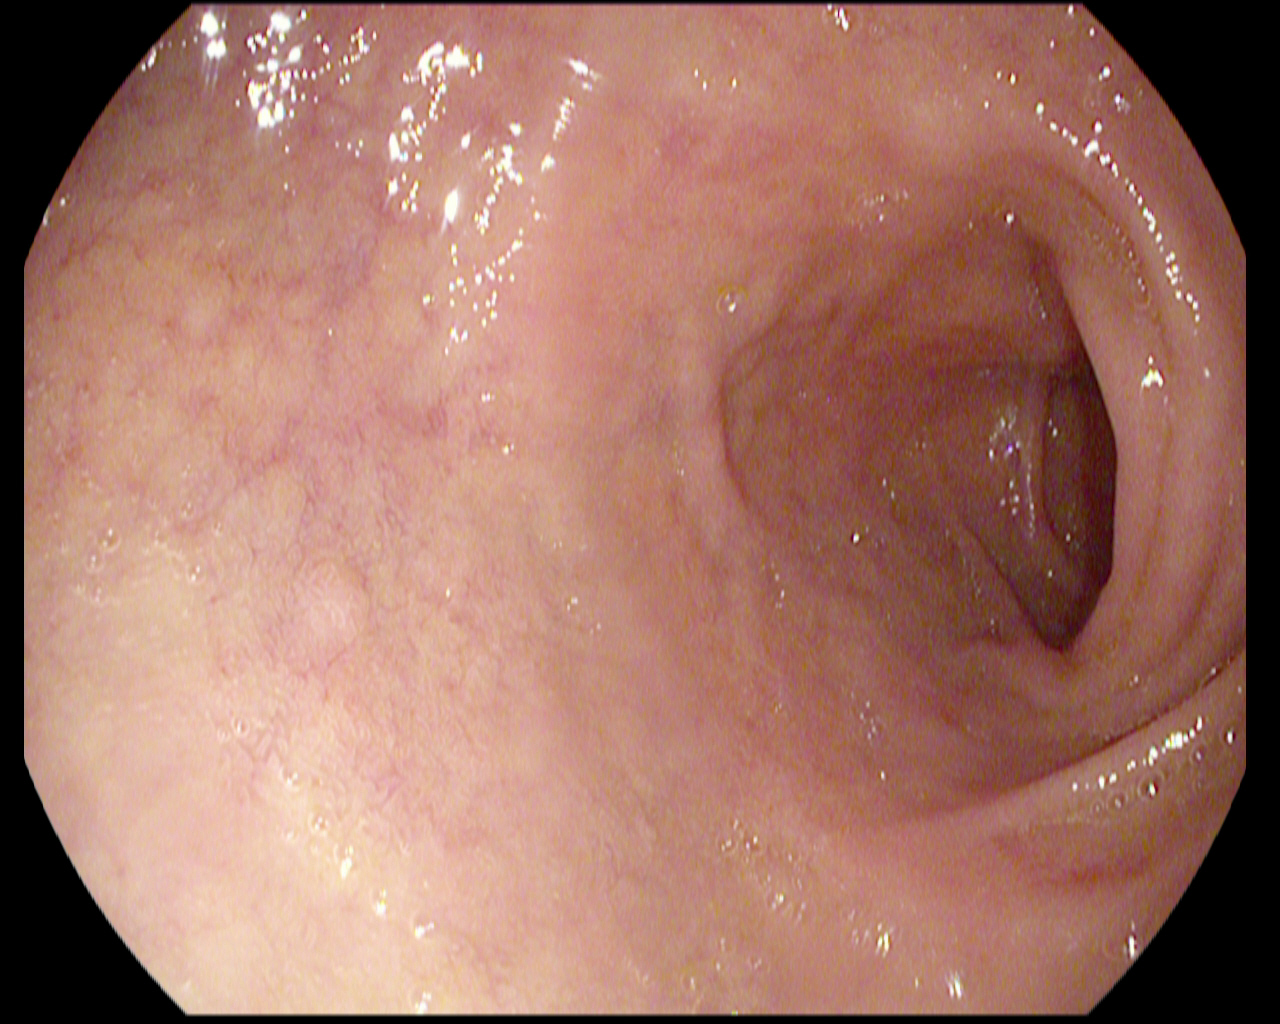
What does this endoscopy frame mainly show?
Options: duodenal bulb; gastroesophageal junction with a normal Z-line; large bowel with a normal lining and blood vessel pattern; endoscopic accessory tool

duodenal bulb